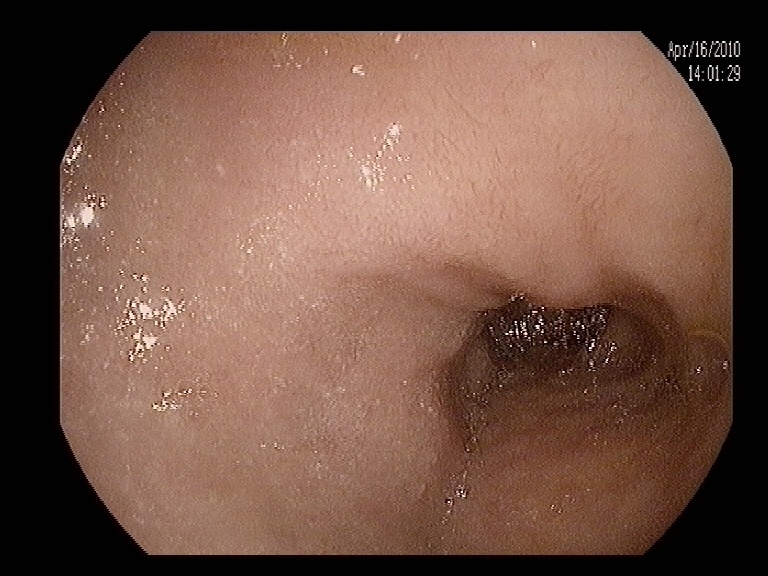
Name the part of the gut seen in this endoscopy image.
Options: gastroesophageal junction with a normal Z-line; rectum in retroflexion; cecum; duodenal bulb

duodenal bulb